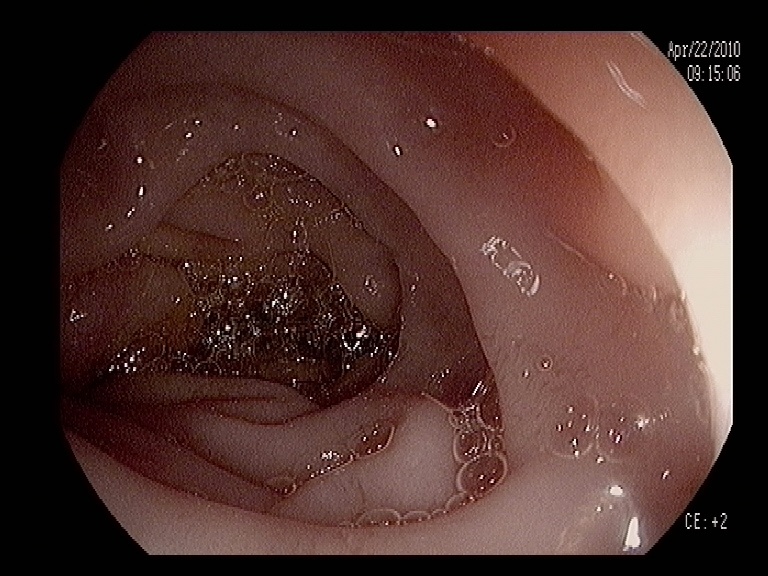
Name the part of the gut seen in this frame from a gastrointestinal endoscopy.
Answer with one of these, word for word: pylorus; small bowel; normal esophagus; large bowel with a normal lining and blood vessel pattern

small bowel